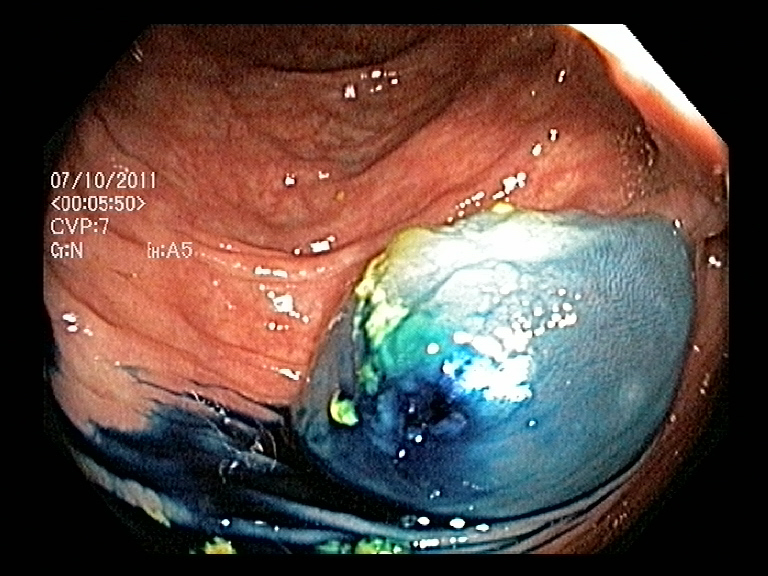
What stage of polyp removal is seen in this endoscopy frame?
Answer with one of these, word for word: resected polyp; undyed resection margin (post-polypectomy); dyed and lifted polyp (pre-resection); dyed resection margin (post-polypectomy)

dyed resection margin (post-polypectomy)